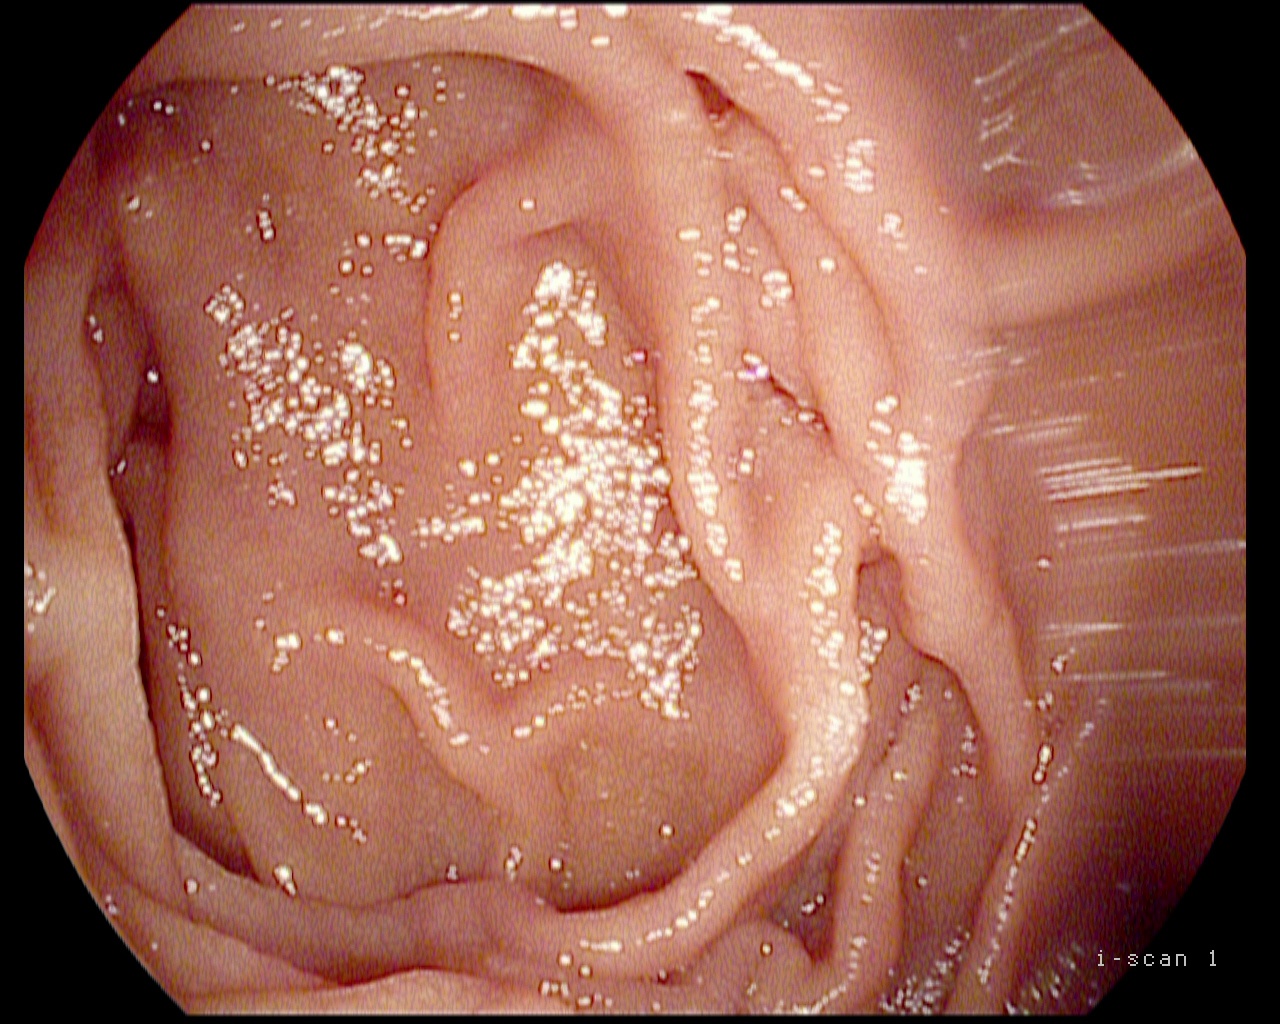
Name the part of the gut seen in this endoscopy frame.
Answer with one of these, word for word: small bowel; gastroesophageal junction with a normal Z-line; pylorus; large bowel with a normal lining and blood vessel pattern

small bowel